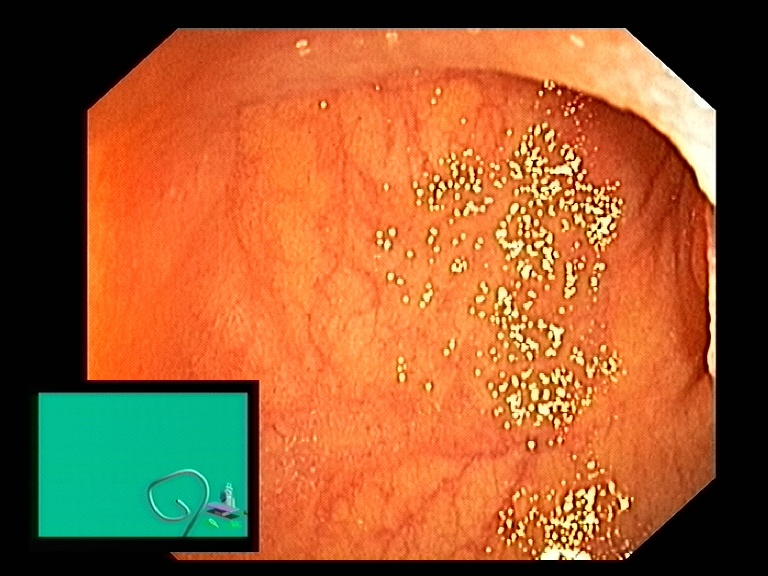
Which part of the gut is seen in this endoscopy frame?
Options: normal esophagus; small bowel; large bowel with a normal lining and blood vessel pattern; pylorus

large bowel with a normal lining and blood vessel pattern